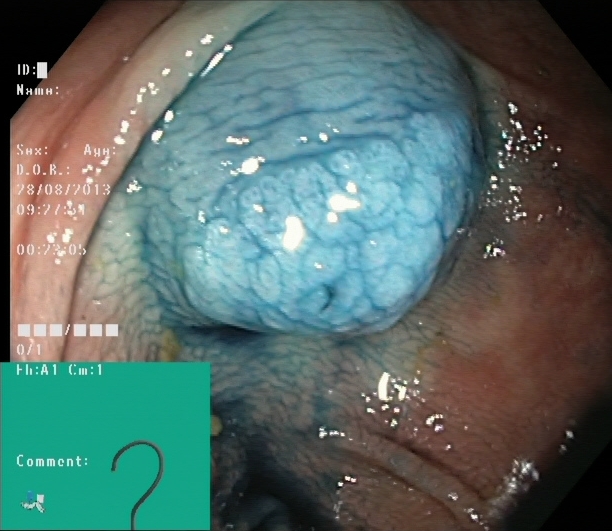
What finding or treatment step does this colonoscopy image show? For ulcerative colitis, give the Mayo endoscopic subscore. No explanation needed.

dyed and lifted polyp (pre-resection)